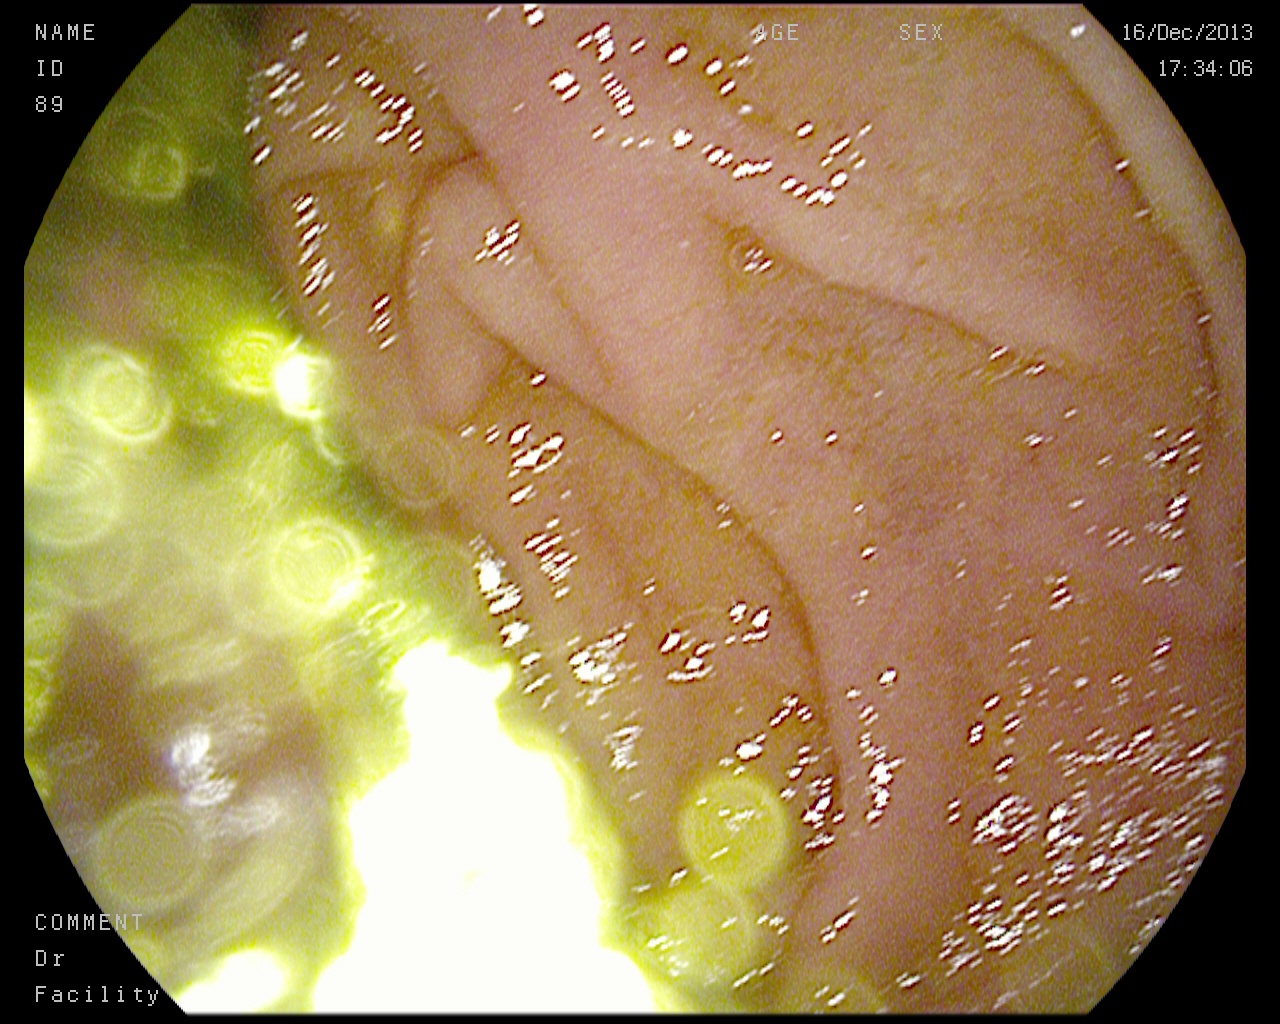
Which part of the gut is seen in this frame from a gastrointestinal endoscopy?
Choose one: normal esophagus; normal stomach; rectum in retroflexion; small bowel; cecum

small bowel